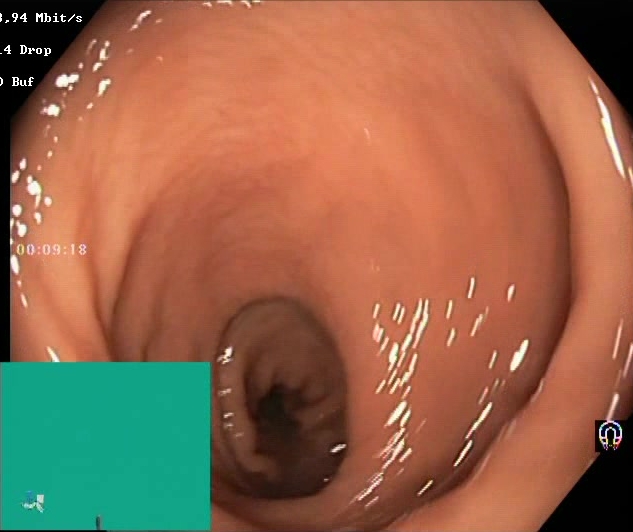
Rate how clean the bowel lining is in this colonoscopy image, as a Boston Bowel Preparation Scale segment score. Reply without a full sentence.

Boston Bowel Preparation Scale score 2–3 (adequate preparation)